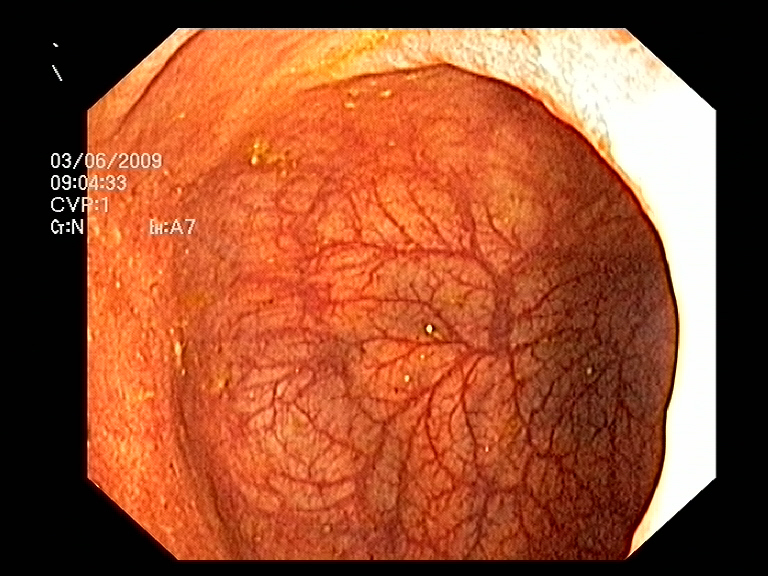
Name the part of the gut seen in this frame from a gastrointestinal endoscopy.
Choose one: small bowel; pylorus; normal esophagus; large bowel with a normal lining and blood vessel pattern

large bowel with a normal lining and blood vessel pattern